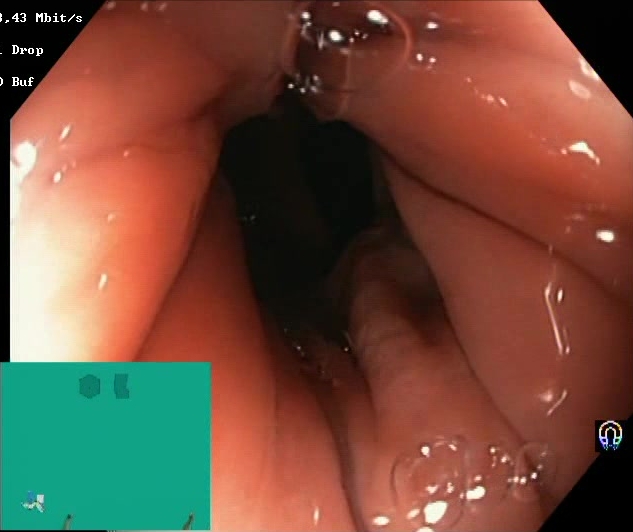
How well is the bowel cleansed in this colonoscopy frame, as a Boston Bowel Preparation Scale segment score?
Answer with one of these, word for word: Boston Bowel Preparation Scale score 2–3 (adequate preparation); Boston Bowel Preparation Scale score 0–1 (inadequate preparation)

Boston Bowel Preparation Scale score 2–3 (adequate preparation)